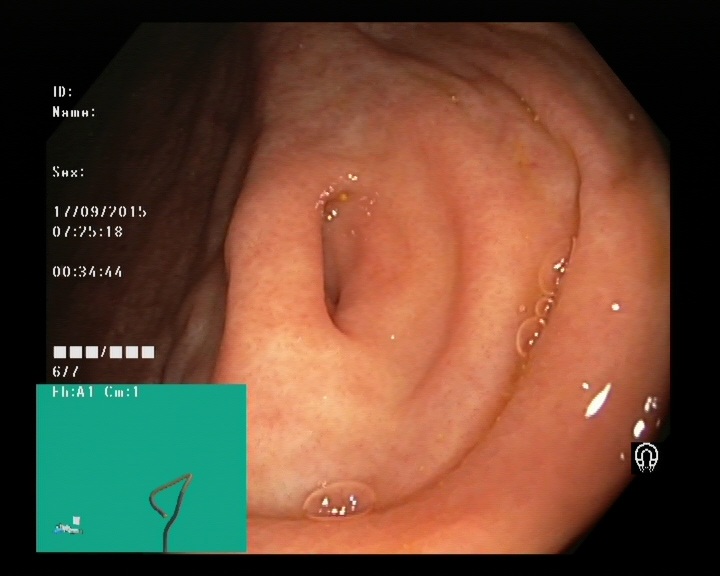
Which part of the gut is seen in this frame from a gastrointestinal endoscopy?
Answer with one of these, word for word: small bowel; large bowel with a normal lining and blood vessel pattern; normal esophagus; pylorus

large bowel with a normal lining and blood vessel pattern